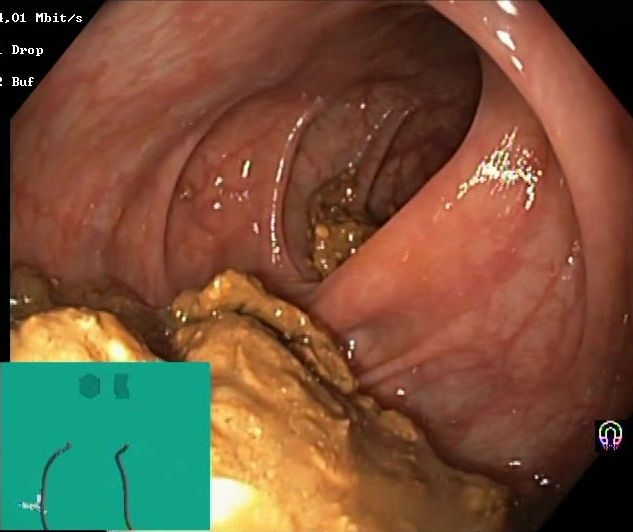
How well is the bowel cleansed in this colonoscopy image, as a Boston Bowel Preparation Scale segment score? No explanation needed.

Boston Bowel Preparation Scale score 0–1 (inadequate preparation)